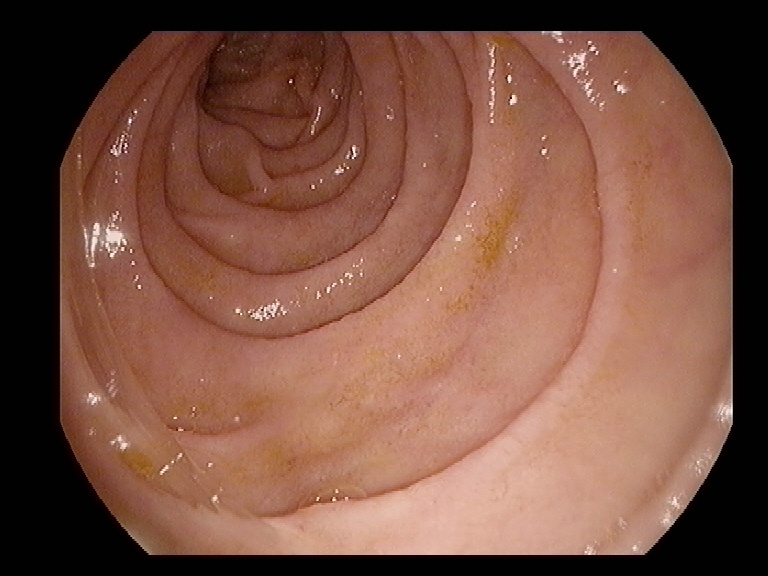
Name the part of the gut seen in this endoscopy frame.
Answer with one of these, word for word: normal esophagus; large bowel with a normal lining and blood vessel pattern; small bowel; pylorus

small bowel